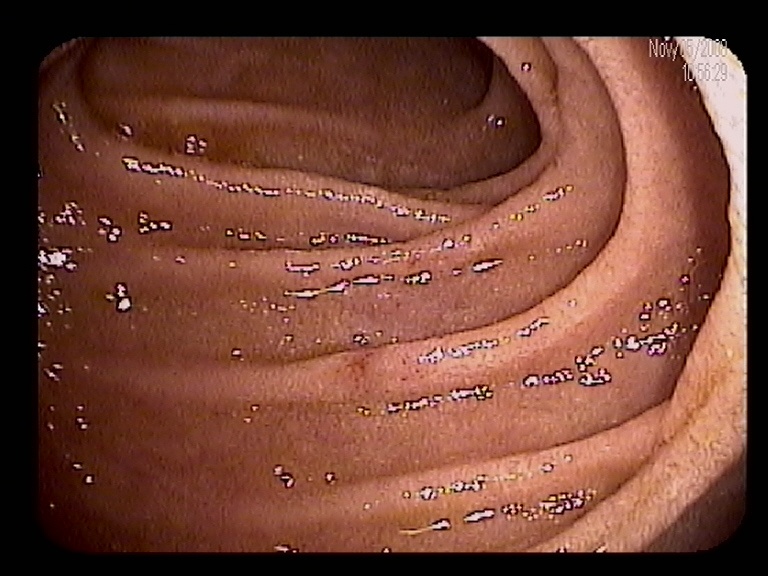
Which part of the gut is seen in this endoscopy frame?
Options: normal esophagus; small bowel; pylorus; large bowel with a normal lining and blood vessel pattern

small bowel